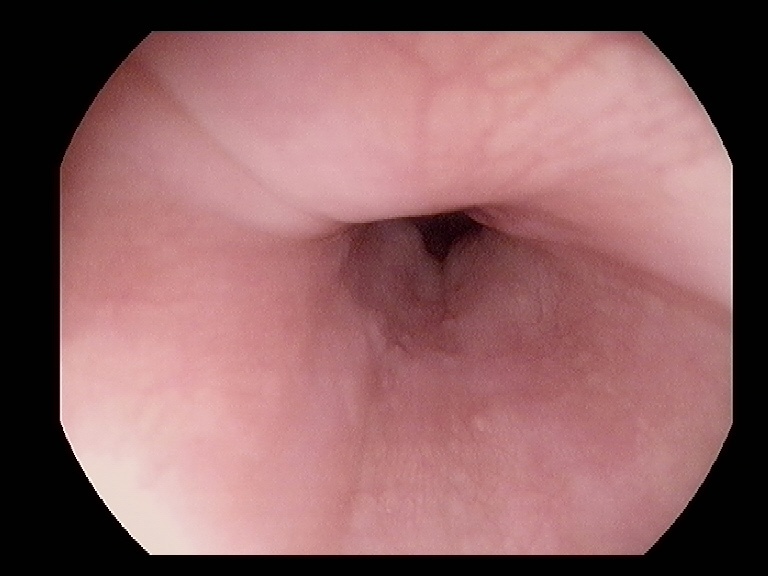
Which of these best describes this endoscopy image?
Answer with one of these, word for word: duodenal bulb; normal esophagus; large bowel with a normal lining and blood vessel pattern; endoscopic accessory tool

normal esophagus